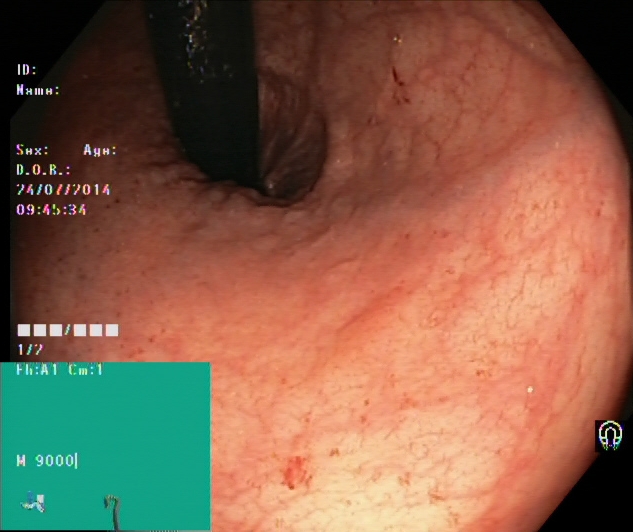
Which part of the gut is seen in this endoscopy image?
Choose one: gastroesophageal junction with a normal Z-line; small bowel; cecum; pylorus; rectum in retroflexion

rectum in retroflexion